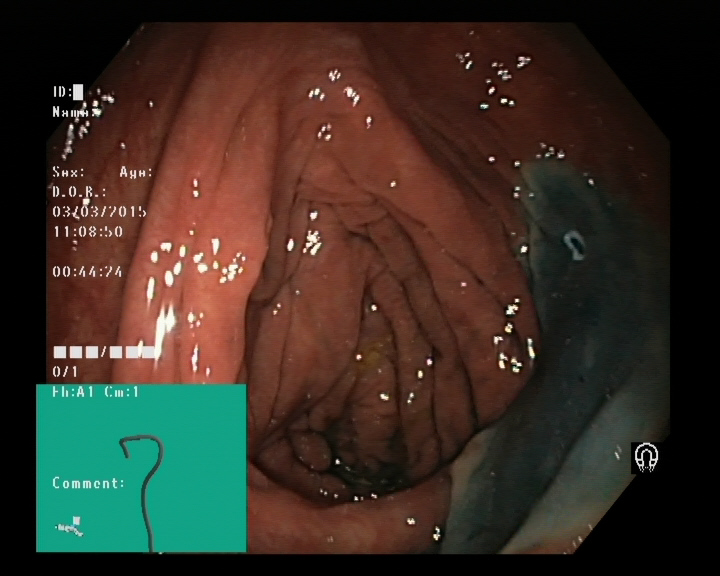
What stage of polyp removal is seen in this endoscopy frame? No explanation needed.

dyed resection margin (post-polypectomy)